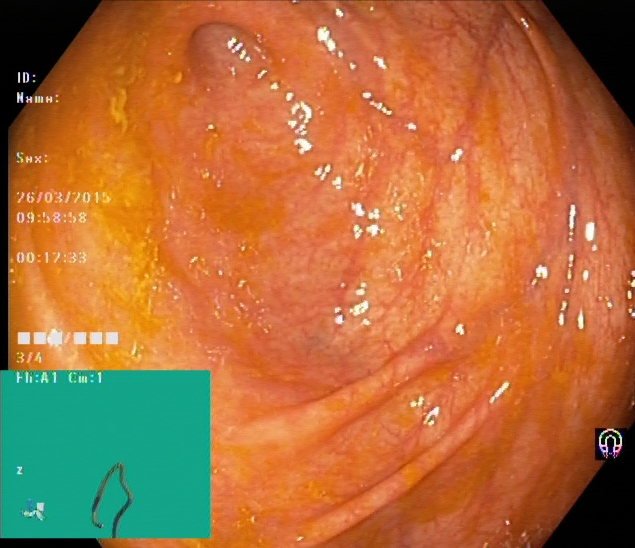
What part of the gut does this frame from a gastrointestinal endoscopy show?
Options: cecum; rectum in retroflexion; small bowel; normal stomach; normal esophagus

cecum